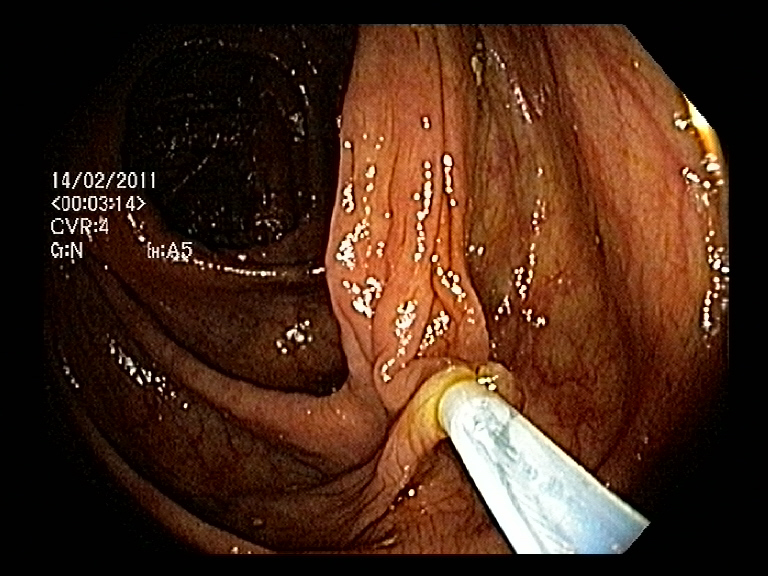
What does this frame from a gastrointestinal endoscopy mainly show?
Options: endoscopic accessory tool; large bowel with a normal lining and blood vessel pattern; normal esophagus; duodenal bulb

endoscopic accessory tool